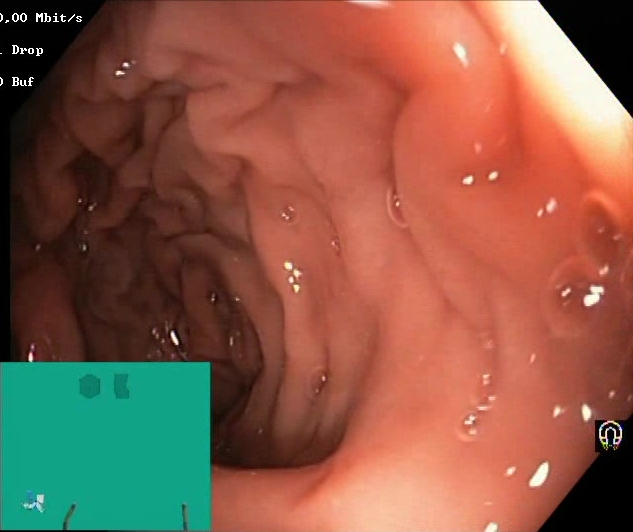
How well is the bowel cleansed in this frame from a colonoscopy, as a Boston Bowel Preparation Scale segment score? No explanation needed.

Boston Bowel Preparation Scale score 2–3 (adequate preparation)